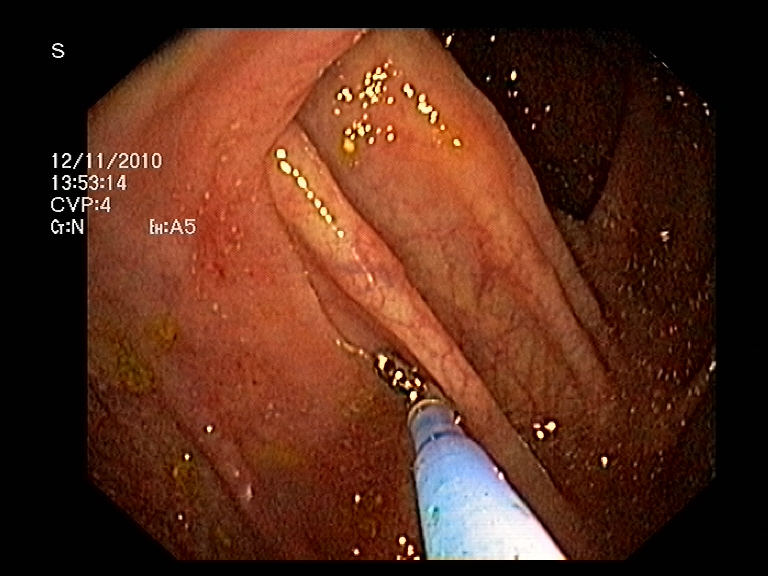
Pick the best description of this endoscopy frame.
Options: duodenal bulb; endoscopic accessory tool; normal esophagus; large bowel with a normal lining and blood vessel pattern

endoscopic accessory tool